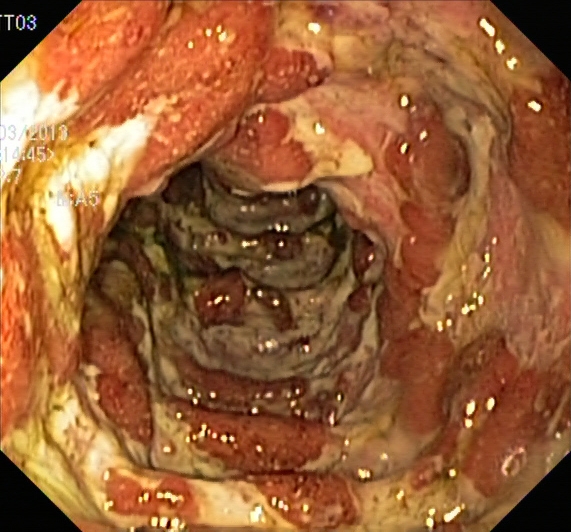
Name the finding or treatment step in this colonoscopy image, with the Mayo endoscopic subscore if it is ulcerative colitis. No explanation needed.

ulcerative colitis, Mayo endoscopic subscore 3